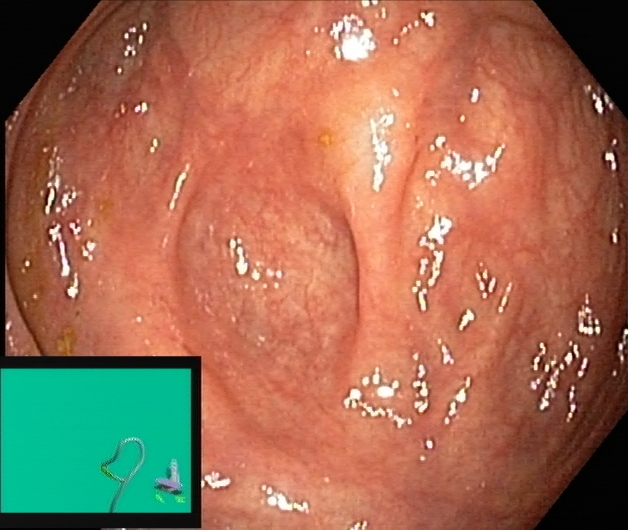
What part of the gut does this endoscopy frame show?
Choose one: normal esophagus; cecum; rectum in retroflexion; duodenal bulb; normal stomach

cecum